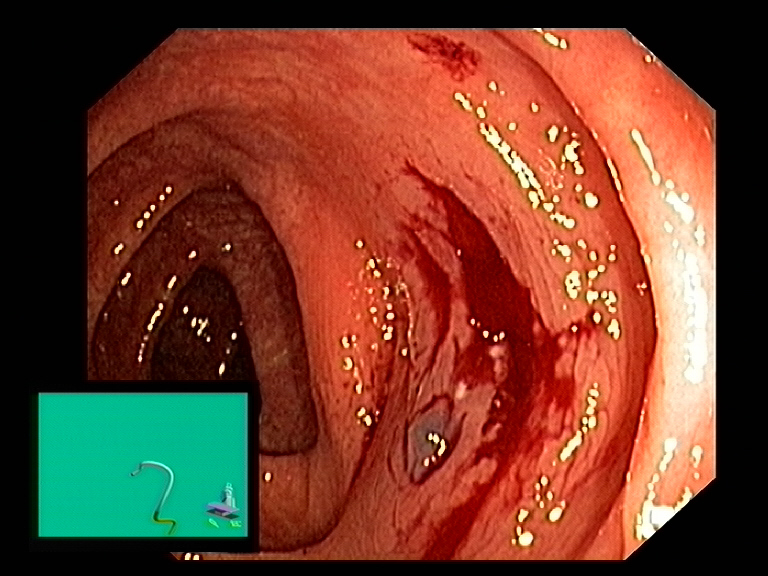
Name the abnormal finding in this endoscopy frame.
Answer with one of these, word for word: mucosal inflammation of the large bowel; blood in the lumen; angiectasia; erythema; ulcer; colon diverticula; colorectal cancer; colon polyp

blood in the lumen